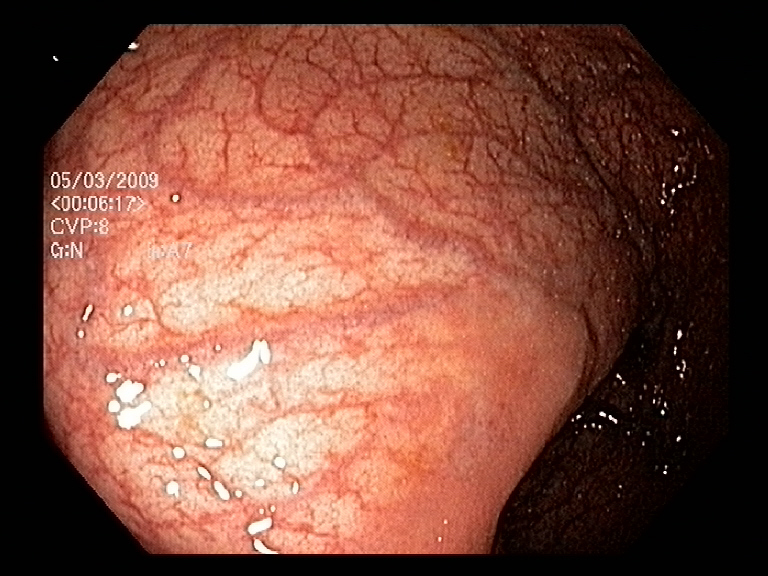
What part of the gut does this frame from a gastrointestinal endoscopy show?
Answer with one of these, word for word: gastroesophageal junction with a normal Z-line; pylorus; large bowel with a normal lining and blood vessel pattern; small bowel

large bowel with a normal lining and blood vessel pattern